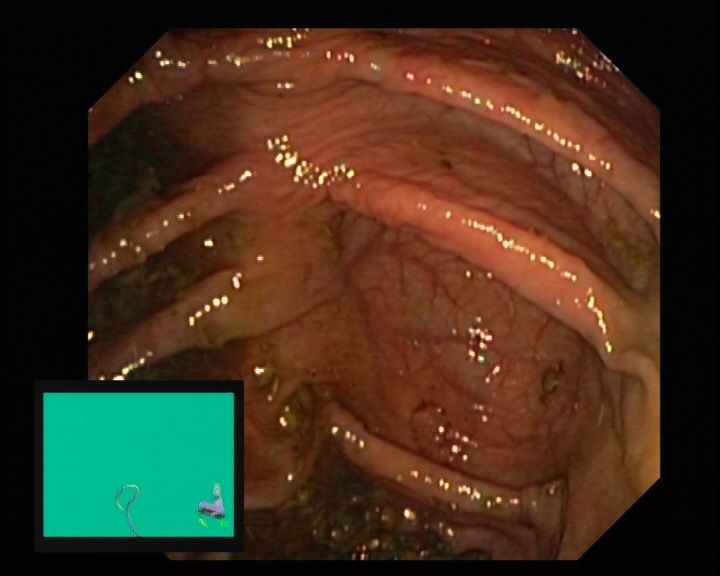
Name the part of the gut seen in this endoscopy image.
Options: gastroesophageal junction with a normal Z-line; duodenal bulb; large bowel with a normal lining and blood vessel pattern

large bowel with a normal lining and blood vessel pattern